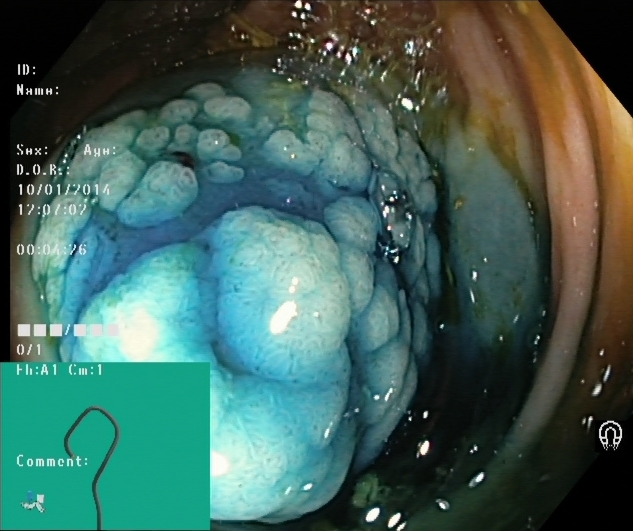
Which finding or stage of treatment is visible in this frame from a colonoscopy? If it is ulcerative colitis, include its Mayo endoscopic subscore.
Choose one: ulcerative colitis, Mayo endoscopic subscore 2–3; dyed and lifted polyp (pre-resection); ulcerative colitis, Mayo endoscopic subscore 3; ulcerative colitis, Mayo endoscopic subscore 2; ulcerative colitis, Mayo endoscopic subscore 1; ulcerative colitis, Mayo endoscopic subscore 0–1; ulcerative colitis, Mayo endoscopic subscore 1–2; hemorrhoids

dyed and lifted polyp (pre-resection)